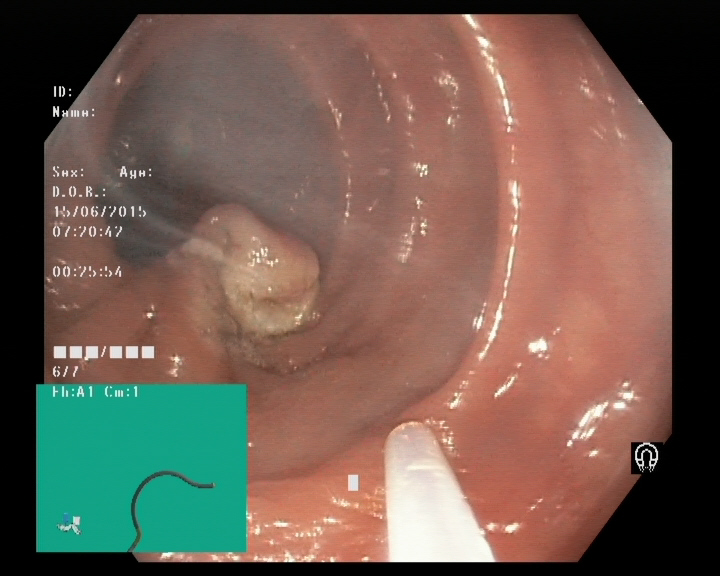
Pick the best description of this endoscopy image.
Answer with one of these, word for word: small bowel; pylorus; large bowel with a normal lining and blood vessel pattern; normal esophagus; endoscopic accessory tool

endoscopic accessory tool